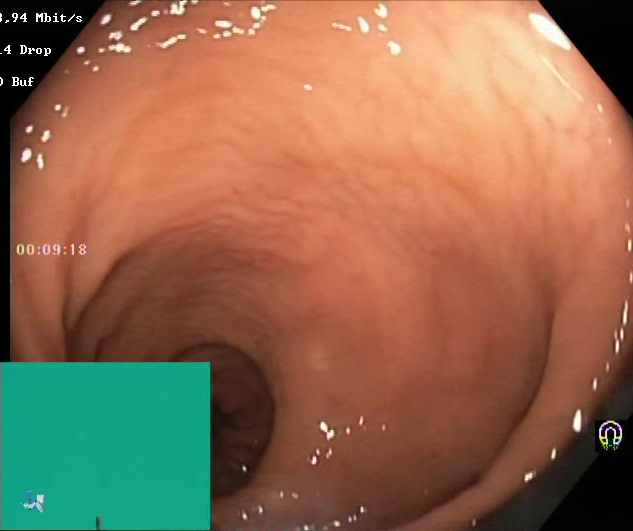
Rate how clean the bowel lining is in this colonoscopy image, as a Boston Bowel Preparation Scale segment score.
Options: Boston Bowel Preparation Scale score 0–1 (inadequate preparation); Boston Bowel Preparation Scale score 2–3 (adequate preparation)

Boston Bowel Preparation Scale score 2–3 (adequate preparation)